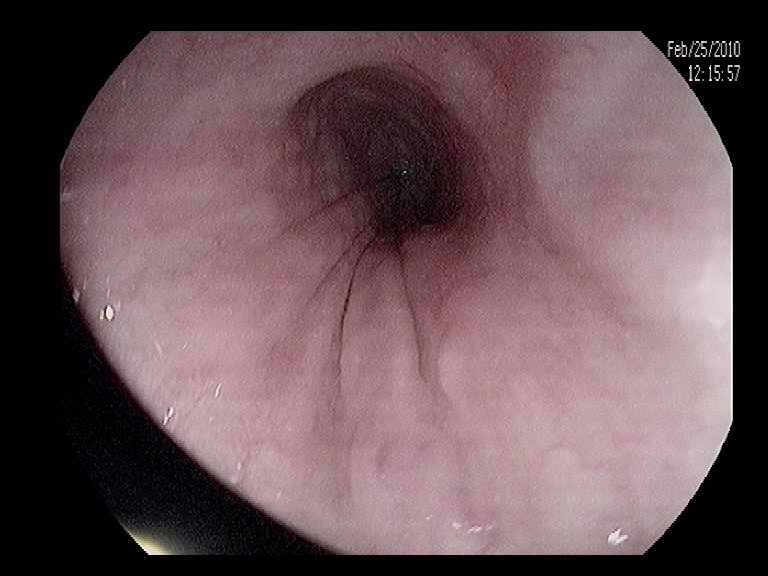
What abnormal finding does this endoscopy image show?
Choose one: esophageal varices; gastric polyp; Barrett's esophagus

esophageal varices